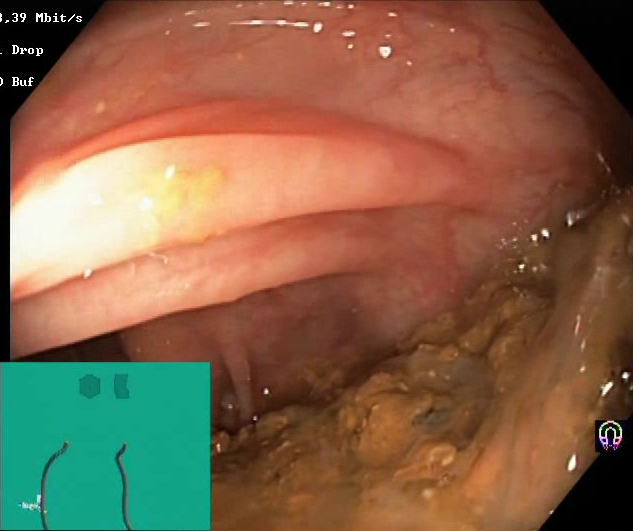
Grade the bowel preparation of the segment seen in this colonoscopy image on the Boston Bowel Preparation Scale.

Boston Bowel Preparation Scale score 0–1 (inadequate preparation)